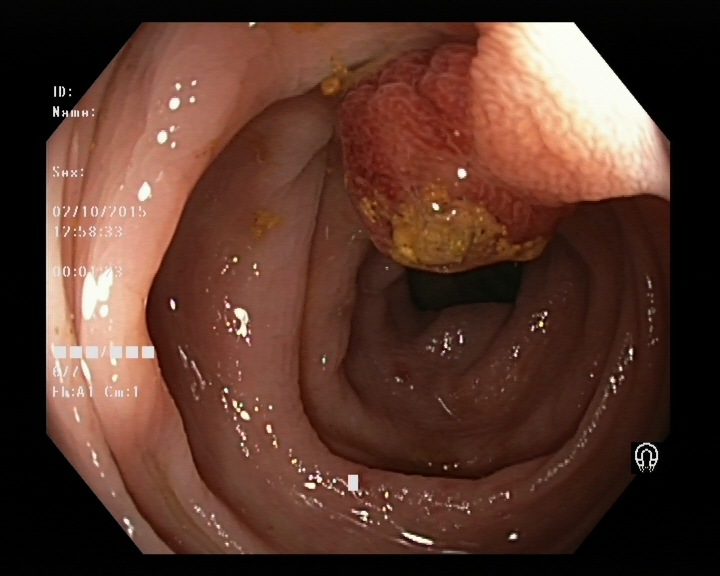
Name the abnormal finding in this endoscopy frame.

colon polyp